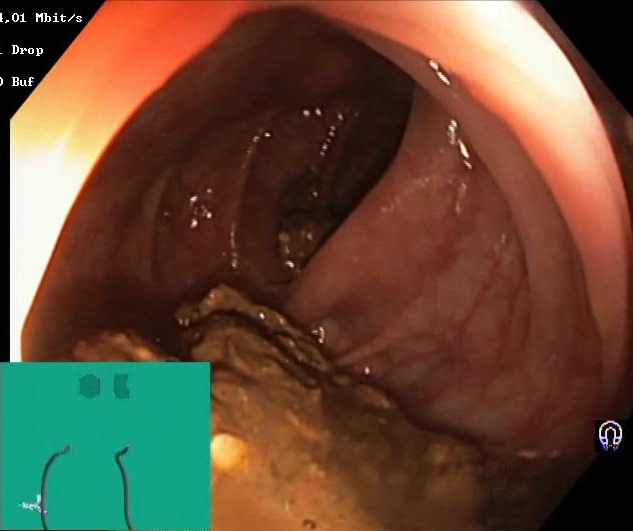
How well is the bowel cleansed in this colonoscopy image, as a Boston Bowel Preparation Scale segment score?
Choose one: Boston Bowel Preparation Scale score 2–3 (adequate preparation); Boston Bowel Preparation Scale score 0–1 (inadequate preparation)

Boston Bowel Preparation Scale score 0–1 (inadequate preparation)